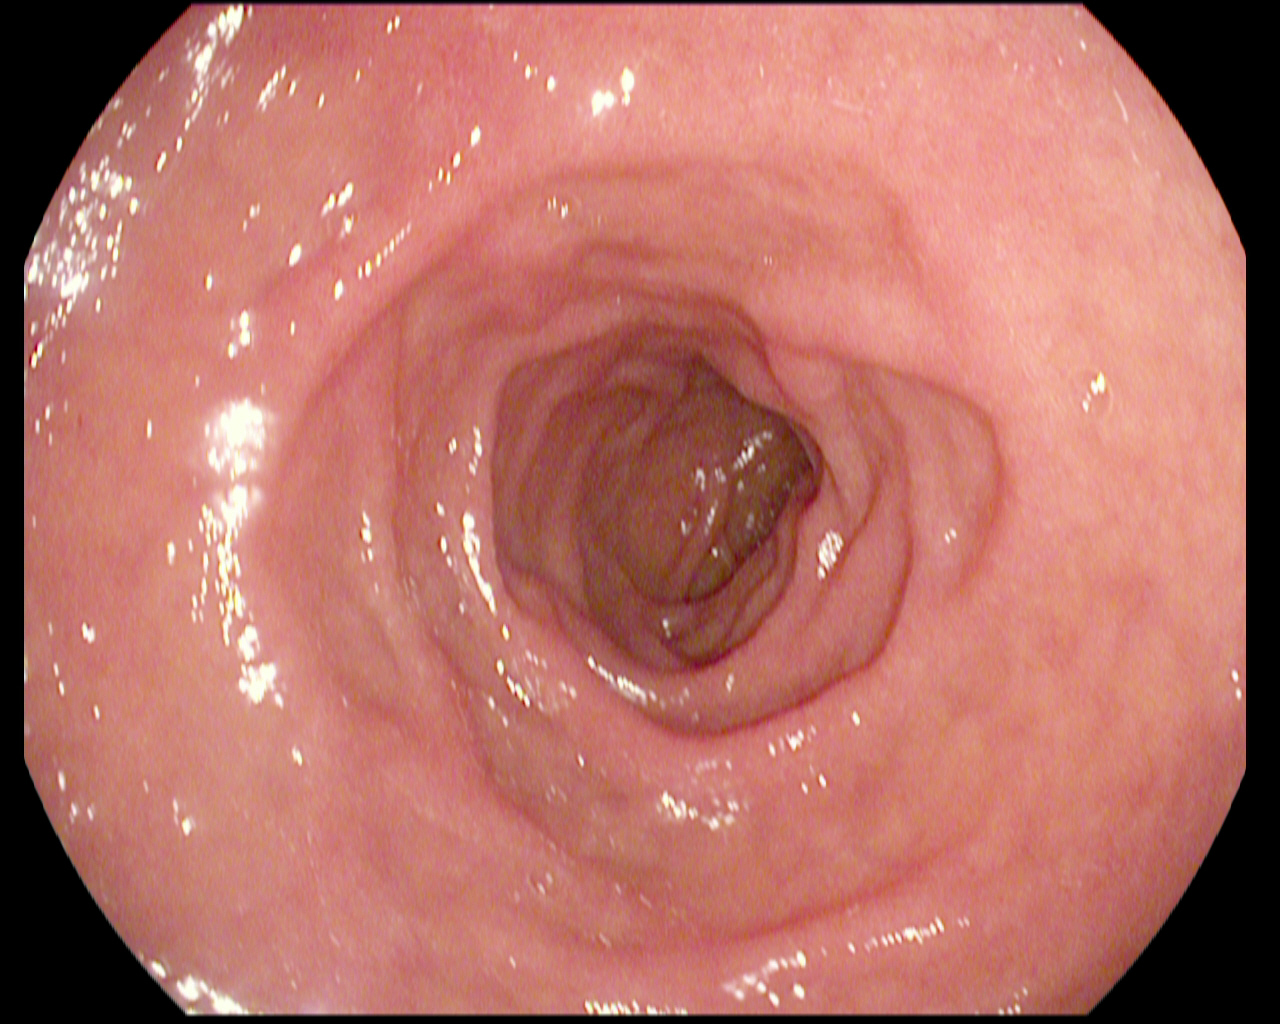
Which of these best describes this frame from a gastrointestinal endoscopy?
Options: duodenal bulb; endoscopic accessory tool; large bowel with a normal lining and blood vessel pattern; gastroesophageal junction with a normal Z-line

duodenal bulb